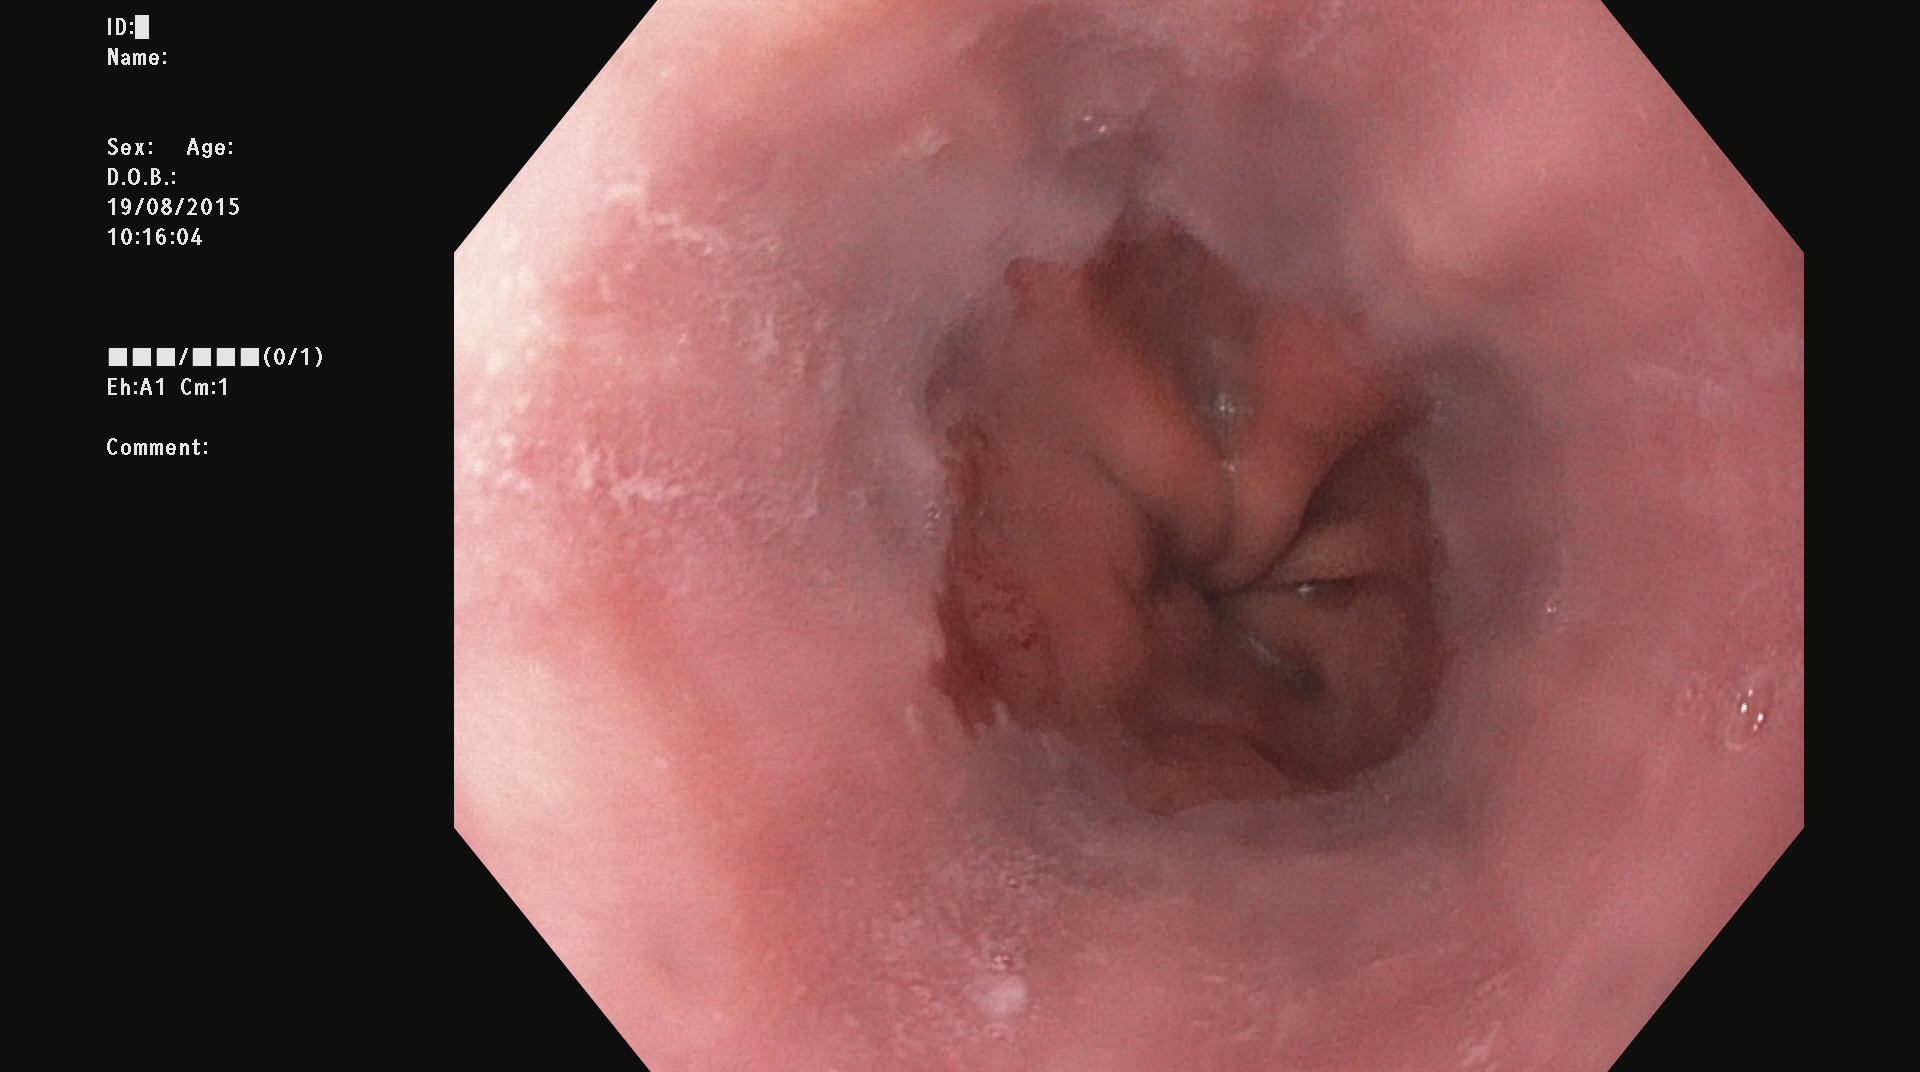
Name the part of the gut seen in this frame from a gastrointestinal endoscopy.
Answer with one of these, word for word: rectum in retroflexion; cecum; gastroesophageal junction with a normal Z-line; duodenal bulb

gastroesophageal junction with a normal Z-line